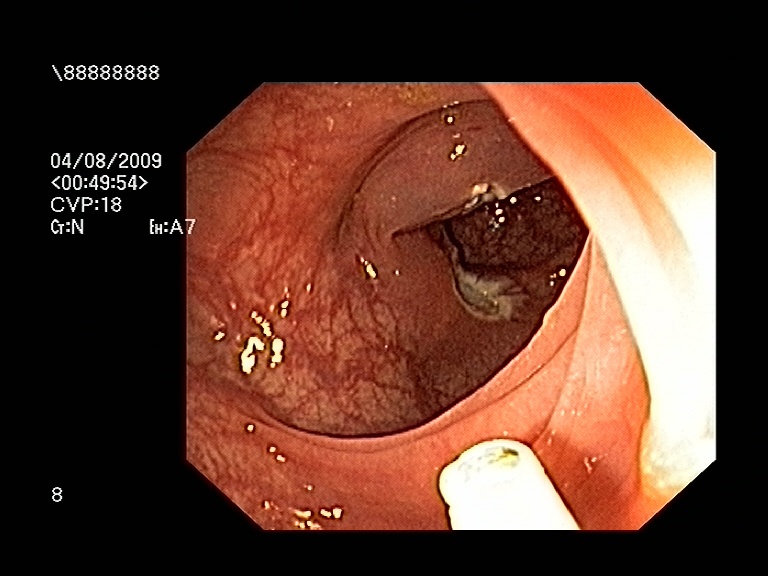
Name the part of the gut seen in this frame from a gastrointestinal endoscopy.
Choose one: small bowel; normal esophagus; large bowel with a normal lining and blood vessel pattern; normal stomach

large bowel with a normal lining and blood vessel pattern